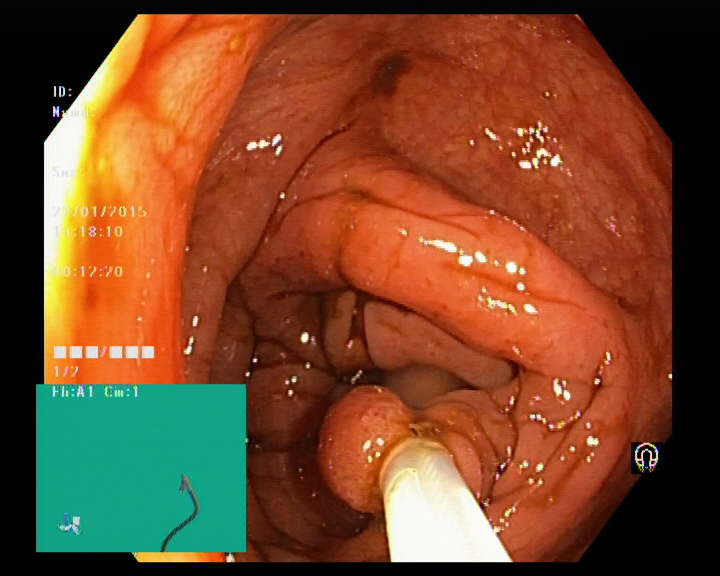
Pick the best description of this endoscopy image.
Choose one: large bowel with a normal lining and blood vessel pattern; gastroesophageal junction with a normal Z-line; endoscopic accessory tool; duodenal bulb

endoscopic accessory tool